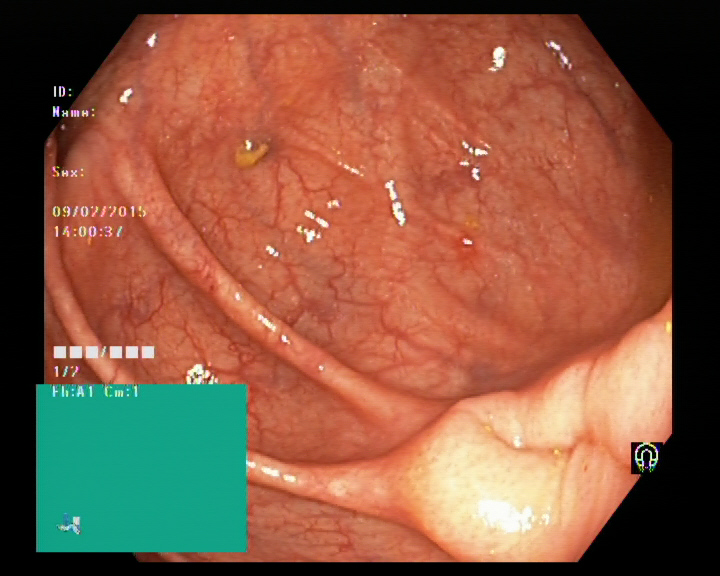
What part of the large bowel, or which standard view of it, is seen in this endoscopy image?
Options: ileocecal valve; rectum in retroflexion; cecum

ileocecal valve